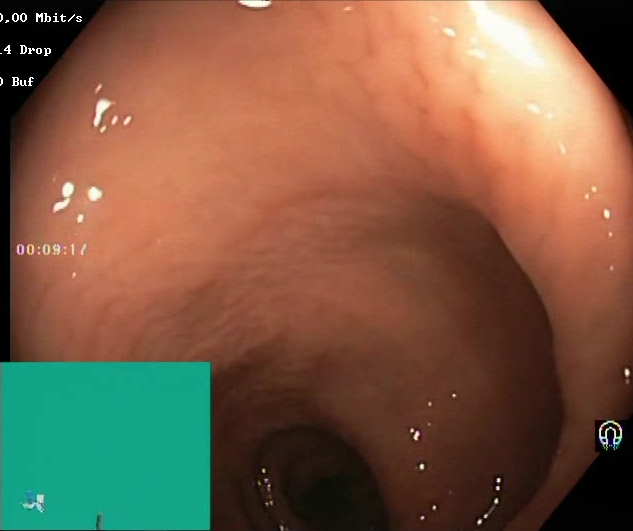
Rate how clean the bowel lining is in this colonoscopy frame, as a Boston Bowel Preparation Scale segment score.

Boston Bowel Preparation Scale score 2–3 (adequate preparation)